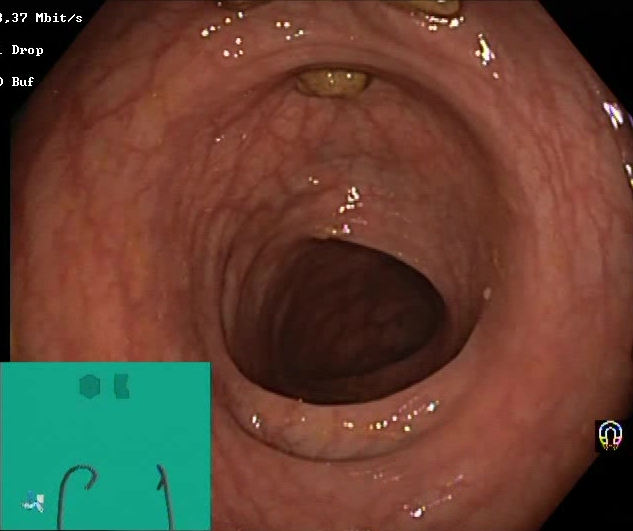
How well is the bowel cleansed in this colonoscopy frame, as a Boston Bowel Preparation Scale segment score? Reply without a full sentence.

Boston Bowel Preparation Scale score 2–3 (adequate preparation)